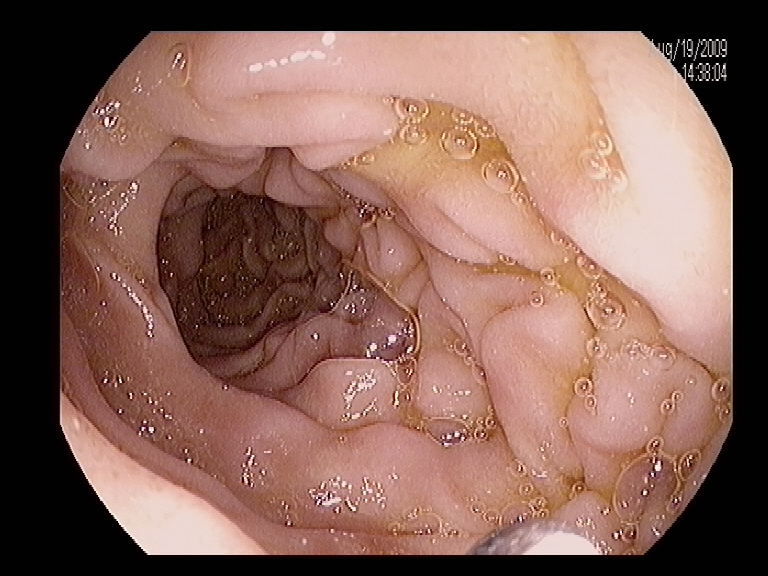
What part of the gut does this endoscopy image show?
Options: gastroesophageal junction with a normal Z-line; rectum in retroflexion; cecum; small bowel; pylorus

small bowel